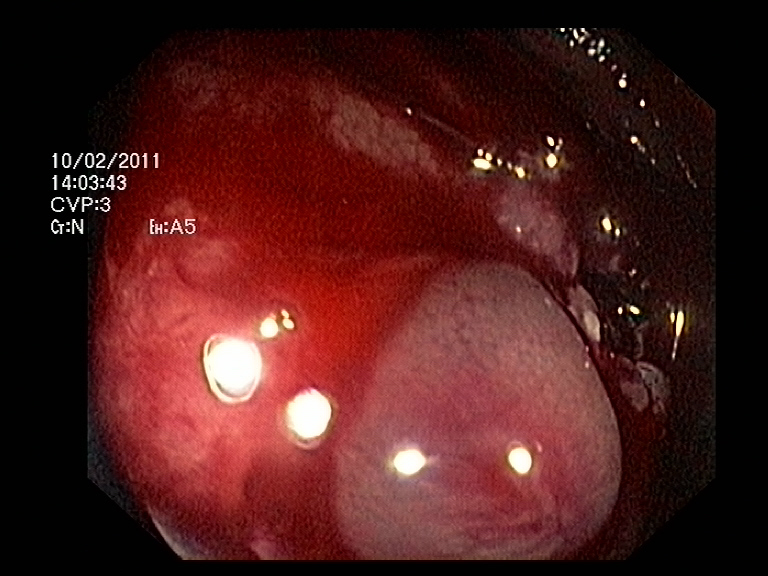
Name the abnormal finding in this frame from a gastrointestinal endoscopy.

colon polyp